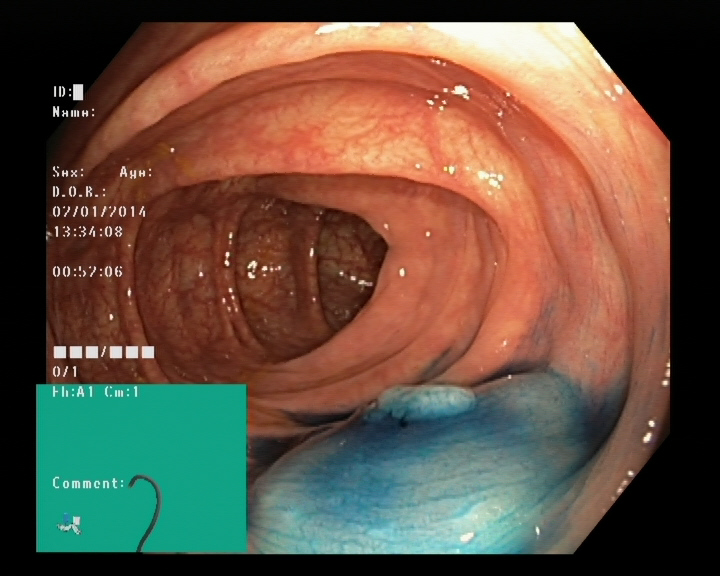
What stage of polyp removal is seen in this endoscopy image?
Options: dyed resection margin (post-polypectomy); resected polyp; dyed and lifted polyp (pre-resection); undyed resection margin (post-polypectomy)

dyed and lifted polyp (pre-resection)